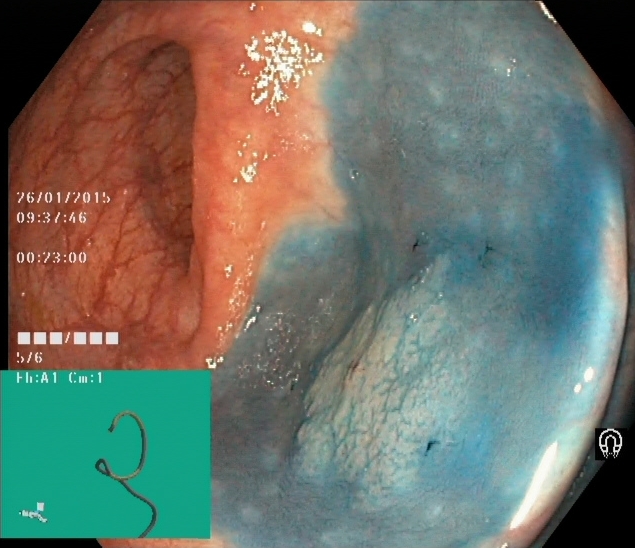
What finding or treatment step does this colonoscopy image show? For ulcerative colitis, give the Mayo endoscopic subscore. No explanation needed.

dyed and lifted polyp (pre-resection)